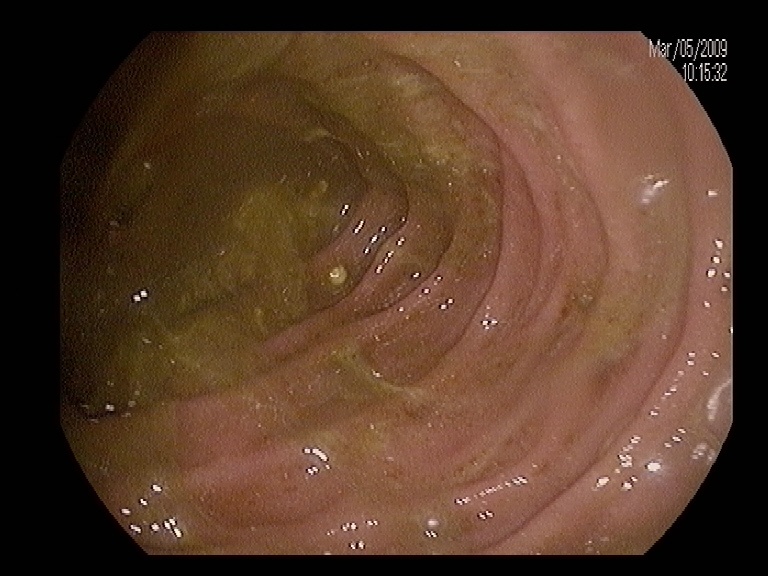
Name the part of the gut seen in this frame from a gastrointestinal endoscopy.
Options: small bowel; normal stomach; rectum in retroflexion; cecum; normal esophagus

small bowel